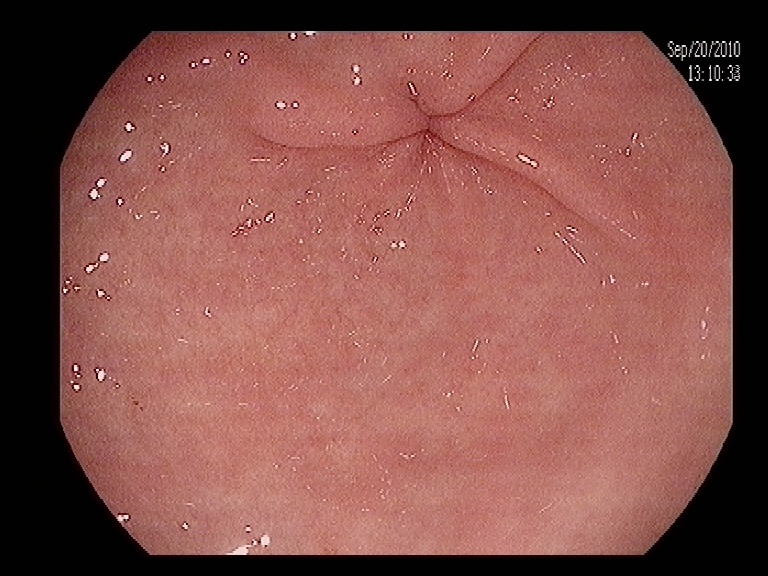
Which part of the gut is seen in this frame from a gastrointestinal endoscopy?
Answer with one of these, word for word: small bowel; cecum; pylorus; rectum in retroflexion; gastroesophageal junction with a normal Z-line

pylorus